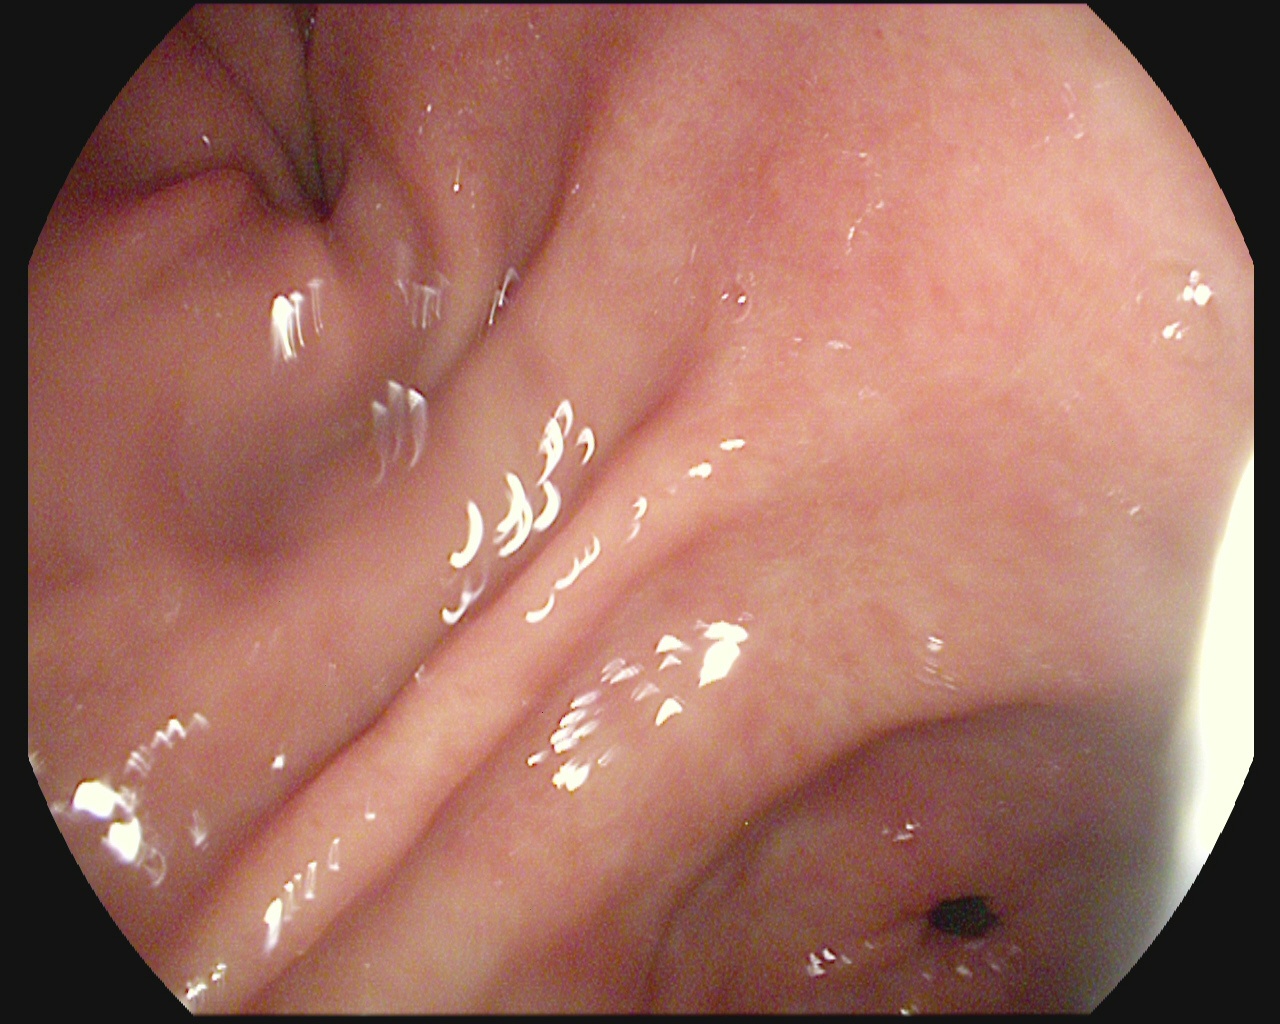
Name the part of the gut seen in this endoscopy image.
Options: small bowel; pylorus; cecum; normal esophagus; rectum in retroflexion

pylorus